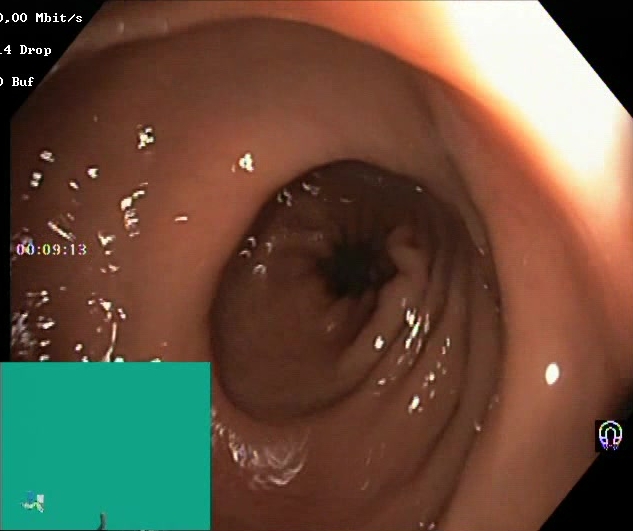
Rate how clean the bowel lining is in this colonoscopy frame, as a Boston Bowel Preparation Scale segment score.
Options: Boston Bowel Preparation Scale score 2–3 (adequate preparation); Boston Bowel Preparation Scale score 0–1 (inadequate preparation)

Boston Bowel Preparation Scale score 2–3 (adequate preparation)